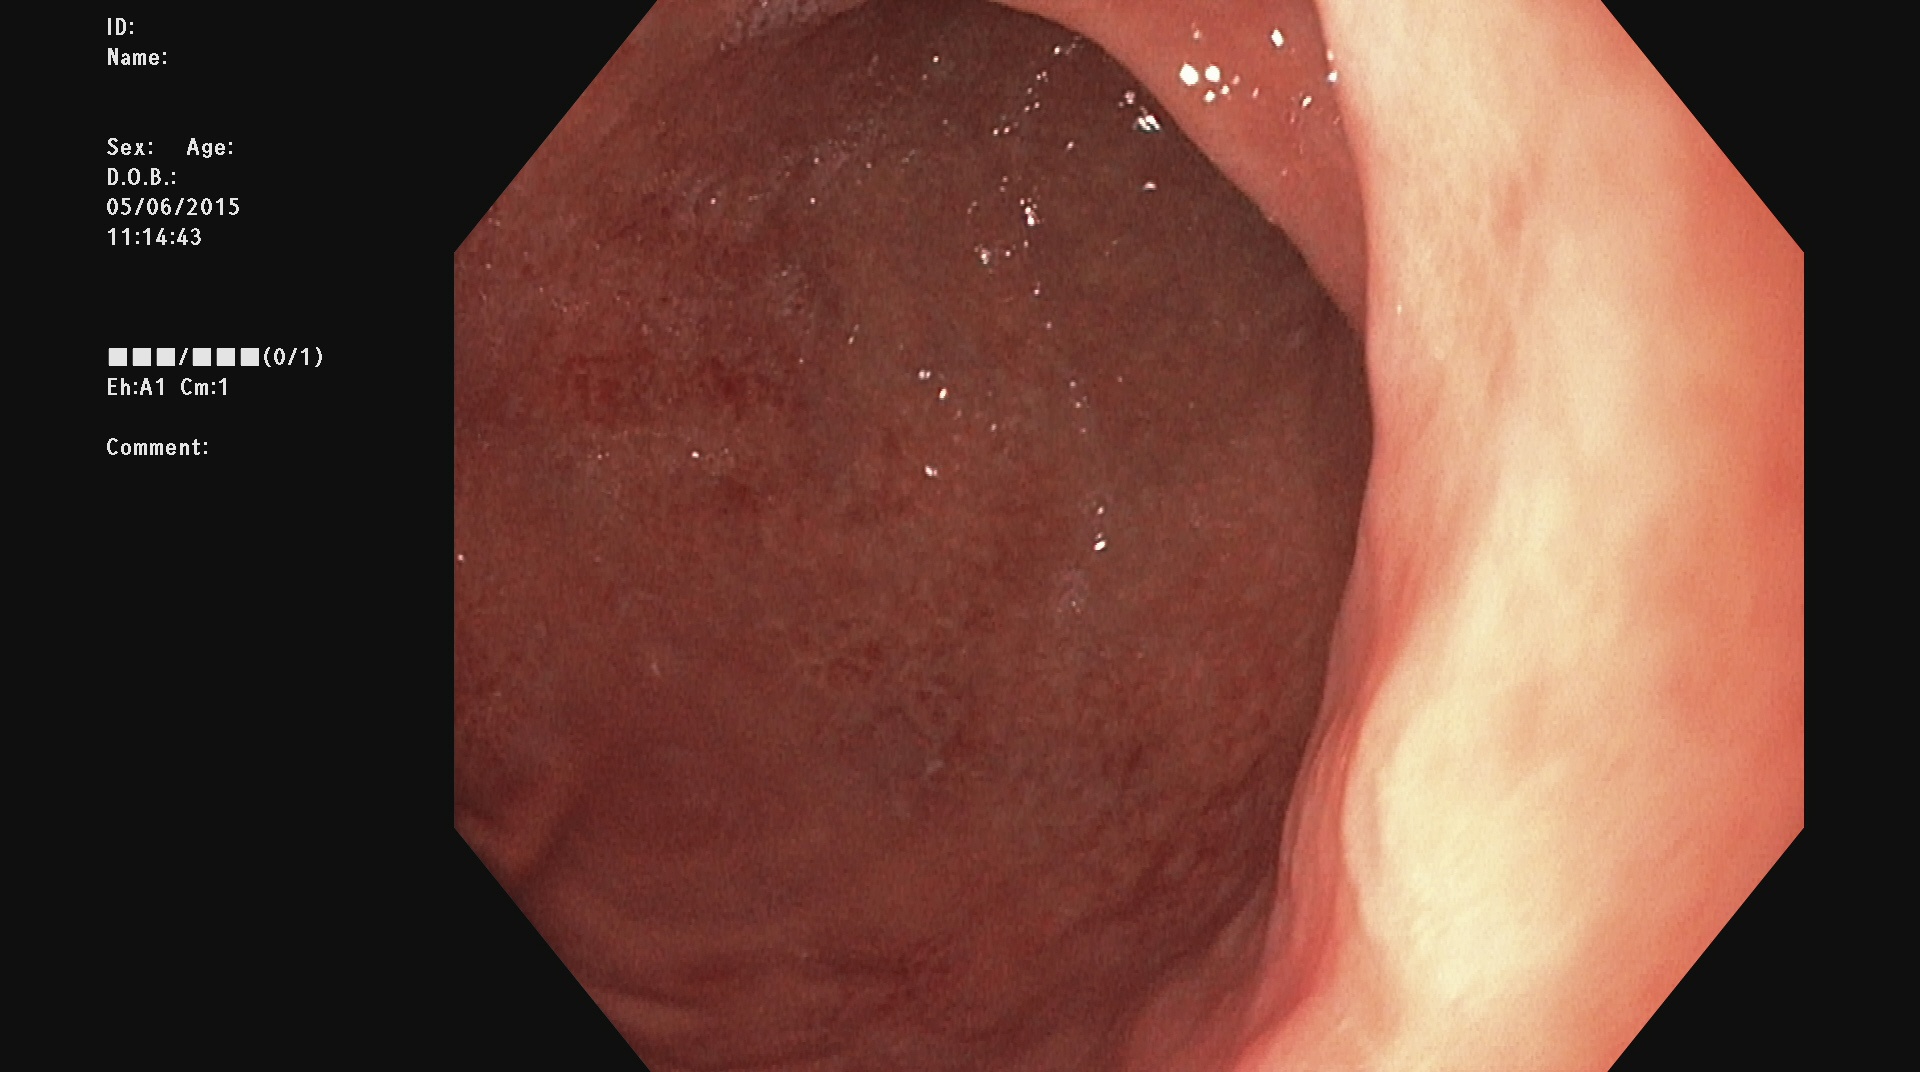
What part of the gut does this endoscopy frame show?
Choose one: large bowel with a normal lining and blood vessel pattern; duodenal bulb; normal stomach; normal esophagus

normal stomach